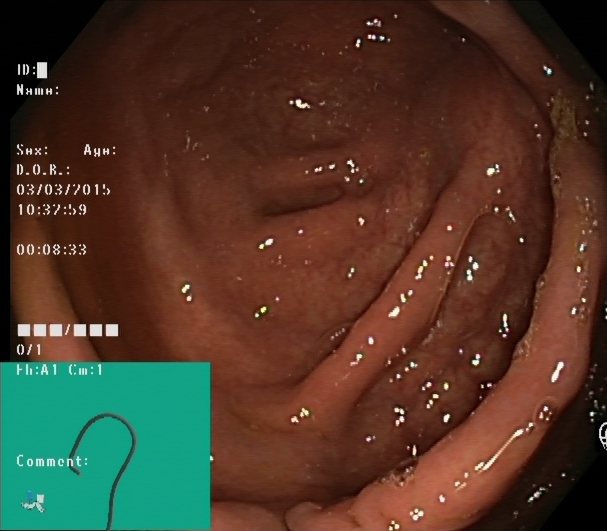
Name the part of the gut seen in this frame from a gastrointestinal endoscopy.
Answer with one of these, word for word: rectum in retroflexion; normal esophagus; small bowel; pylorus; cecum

cecum